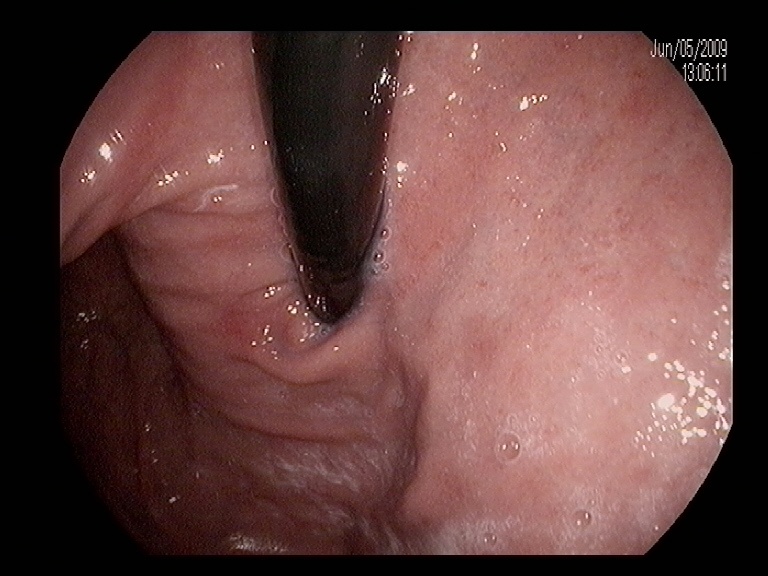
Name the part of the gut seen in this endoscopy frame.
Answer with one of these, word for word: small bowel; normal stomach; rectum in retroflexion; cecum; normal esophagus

normal stomach